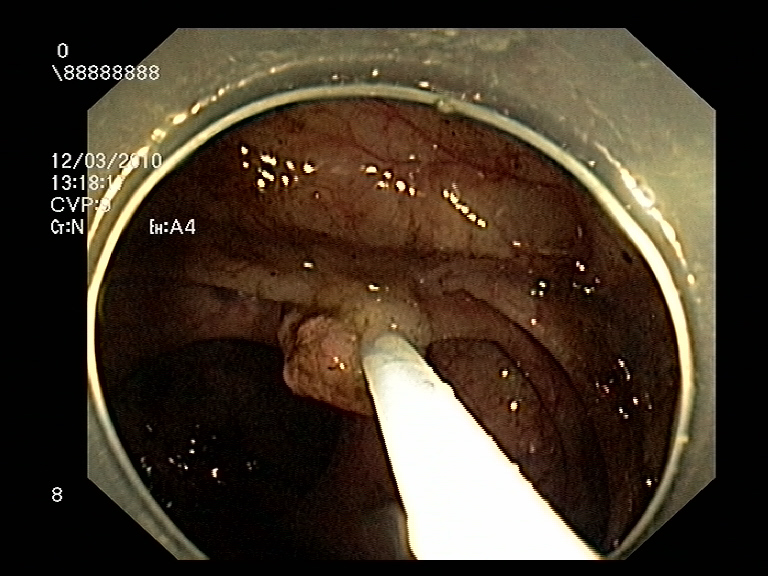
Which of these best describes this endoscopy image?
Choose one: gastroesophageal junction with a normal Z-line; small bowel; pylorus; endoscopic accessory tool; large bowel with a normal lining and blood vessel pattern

endoscopic accessory tool